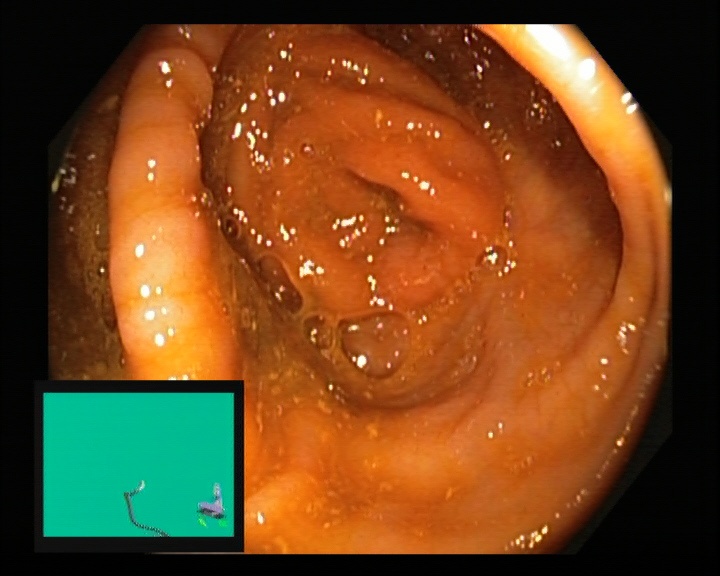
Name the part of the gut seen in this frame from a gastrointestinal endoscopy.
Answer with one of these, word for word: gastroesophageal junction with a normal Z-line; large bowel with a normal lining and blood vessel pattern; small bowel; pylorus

large bowel with a normal lining and blood vessel pattern